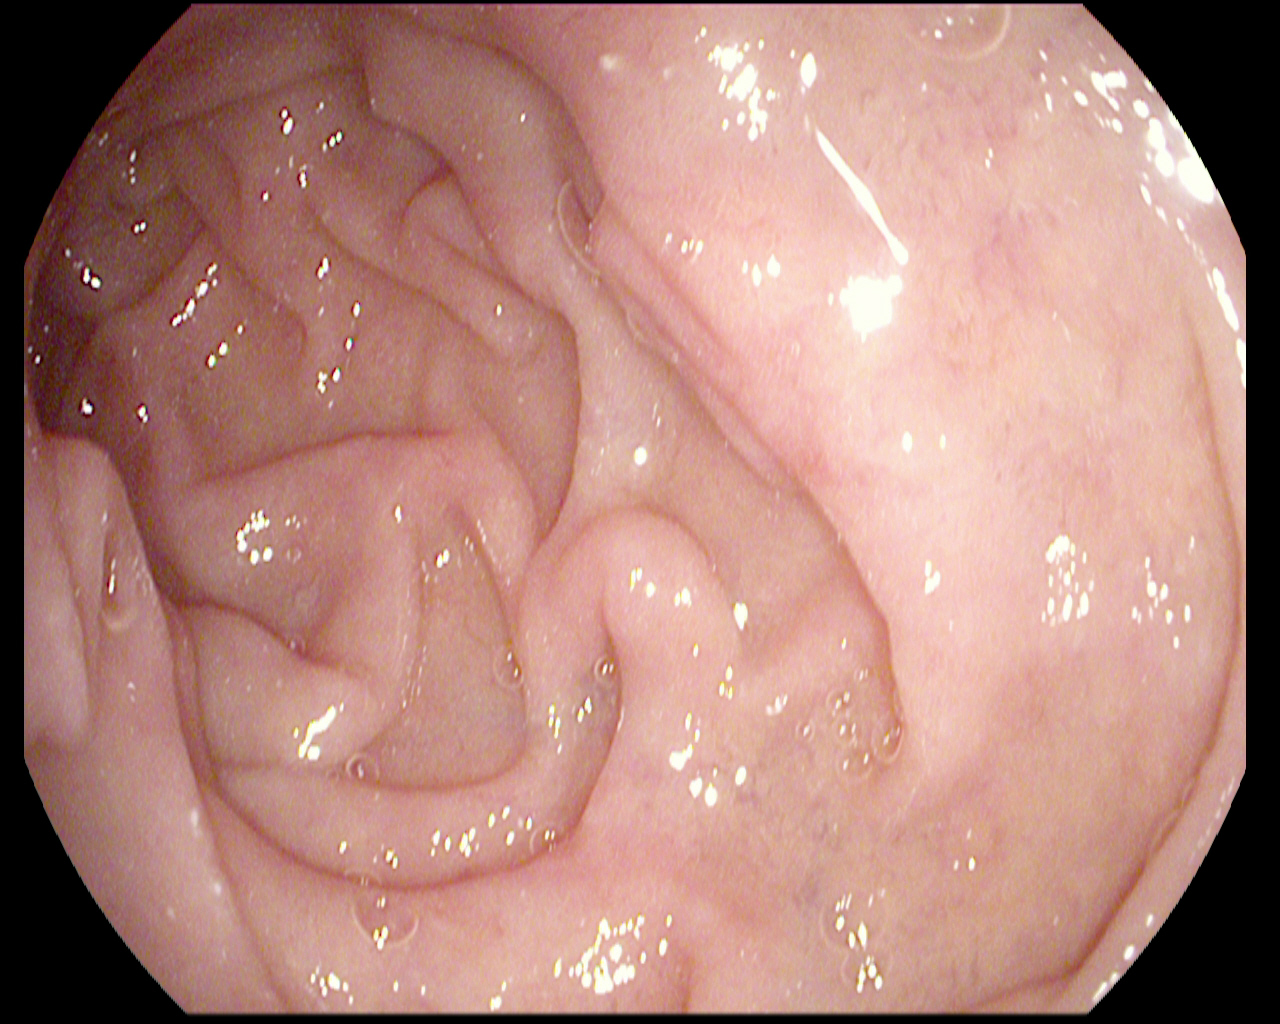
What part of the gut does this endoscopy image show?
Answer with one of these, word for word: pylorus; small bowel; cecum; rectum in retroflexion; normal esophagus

small bowel